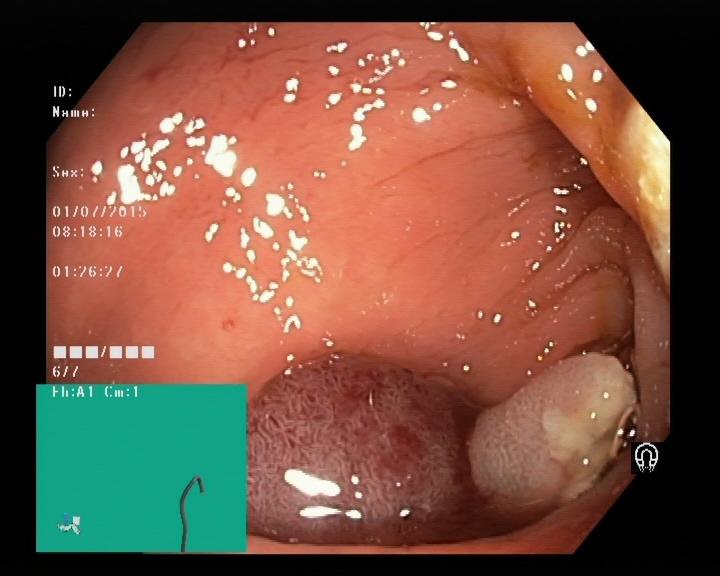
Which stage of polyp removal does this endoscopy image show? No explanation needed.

resected polyp